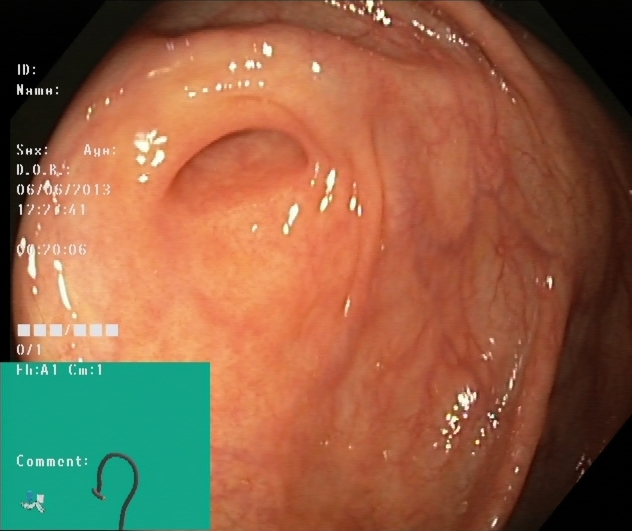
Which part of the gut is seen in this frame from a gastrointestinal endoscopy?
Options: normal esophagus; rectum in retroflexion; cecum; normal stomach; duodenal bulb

cecum